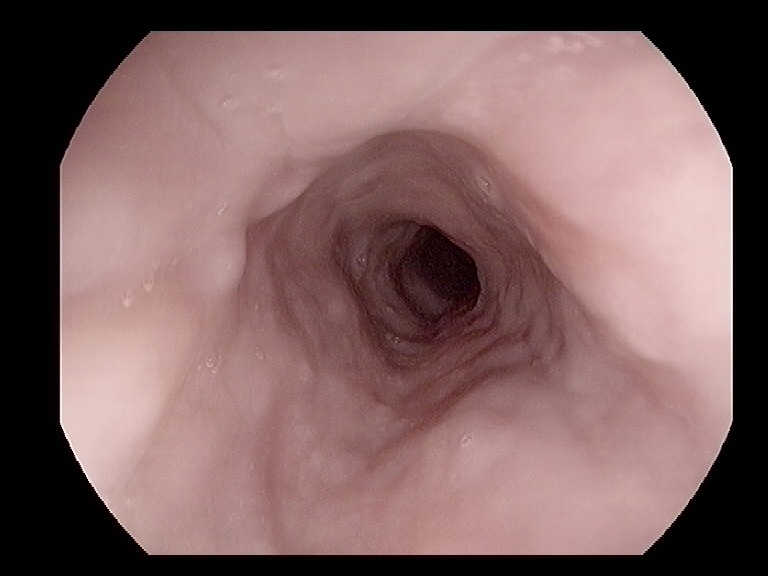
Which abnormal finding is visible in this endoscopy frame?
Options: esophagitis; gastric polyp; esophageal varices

esophageal varices